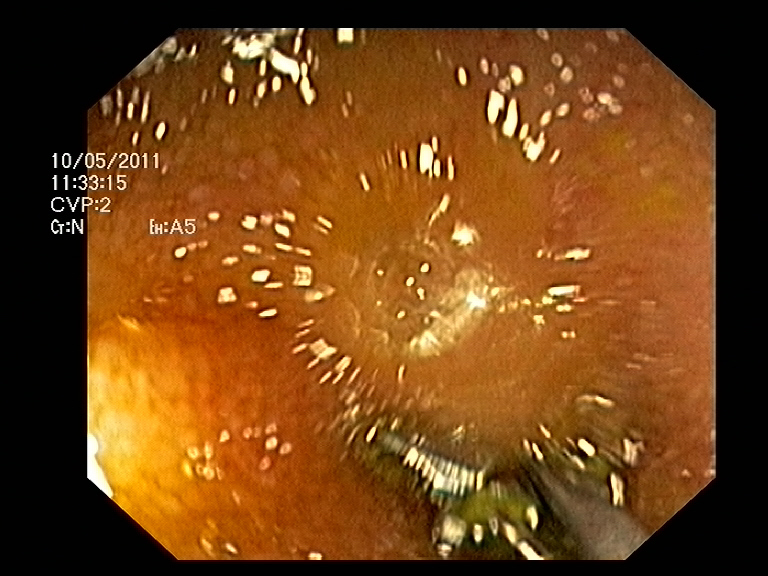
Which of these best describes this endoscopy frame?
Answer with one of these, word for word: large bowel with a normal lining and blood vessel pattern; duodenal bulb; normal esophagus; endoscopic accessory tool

endoscopic accessory tool